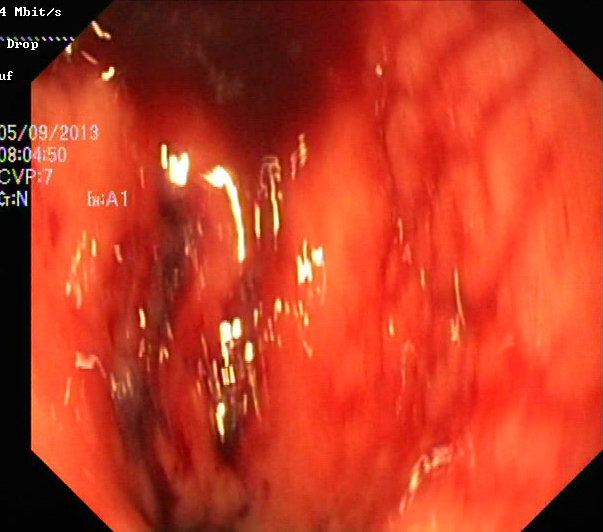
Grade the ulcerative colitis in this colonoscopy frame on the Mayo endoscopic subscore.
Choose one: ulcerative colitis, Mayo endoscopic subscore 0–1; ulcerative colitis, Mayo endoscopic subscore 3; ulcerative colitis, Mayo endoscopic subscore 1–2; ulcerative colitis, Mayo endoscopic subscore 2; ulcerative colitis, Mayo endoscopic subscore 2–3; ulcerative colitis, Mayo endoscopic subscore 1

ulcerative colitis, Mayo endoscopic subscore 3